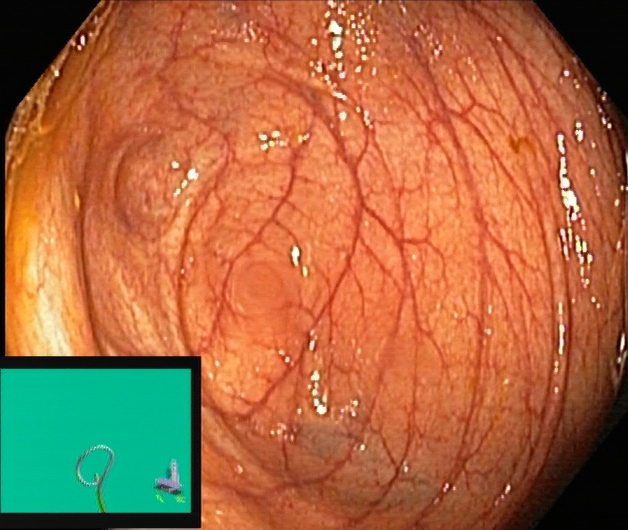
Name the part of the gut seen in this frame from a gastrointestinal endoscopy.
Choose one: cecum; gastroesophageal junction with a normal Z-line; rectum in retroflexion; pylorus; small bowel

cecum